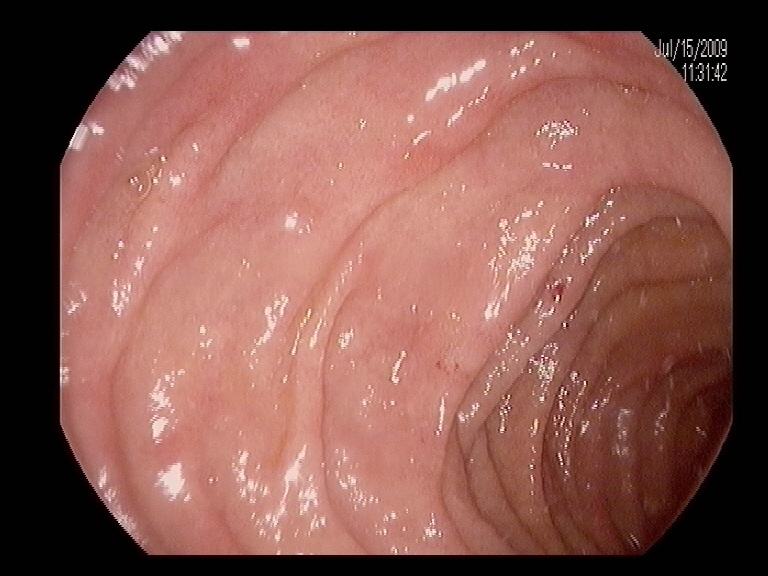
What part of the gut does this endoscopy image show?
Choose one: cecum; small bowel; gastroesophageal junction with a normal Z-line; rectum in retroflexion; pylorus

small bowel